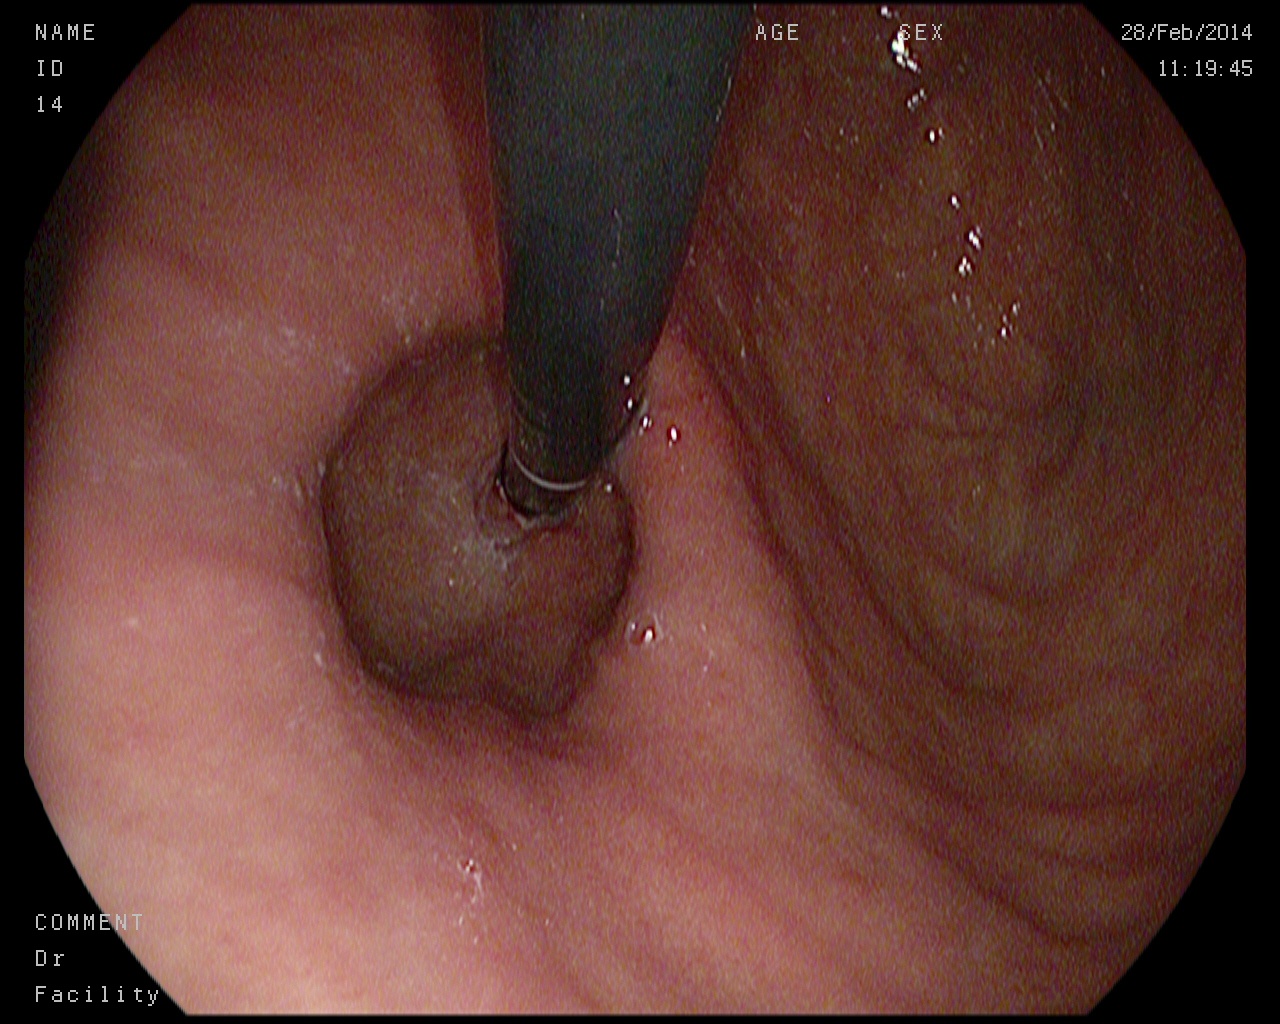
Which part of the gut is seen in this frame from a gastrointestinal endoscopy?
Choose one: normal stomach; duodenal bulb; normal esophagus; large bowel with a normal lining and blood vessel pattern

normal stomach